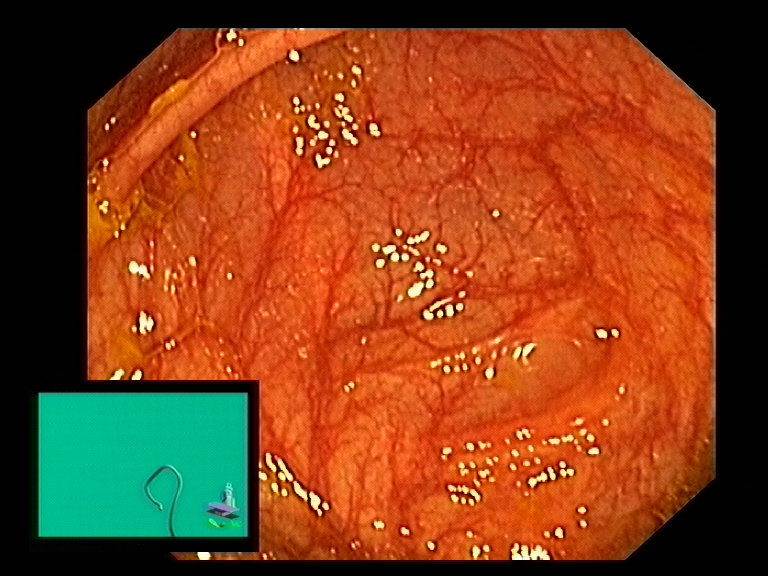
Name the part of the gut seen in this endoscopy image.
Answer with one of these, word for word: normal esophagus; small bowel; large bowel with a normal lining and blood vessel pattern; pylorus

large bowel with a normal lining and blood vessel pattern